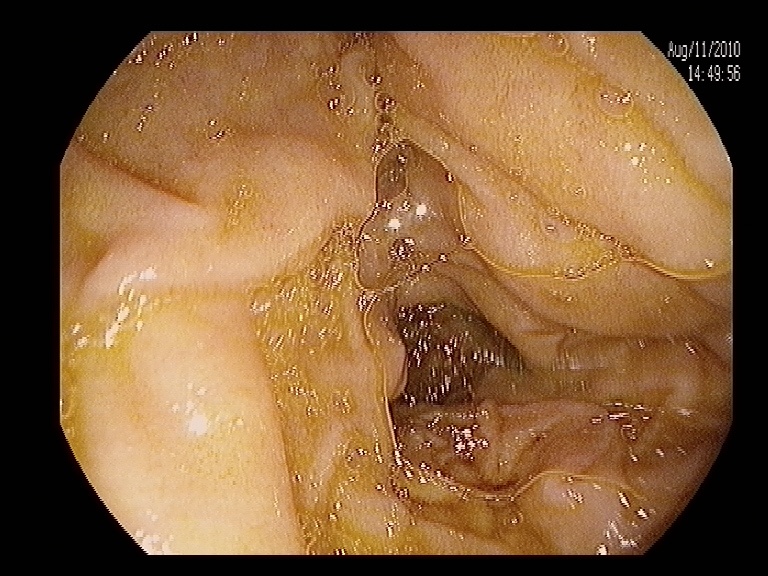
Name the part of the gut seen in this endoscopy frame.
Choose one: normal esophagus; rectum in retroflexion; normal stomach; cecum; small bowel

small bowel